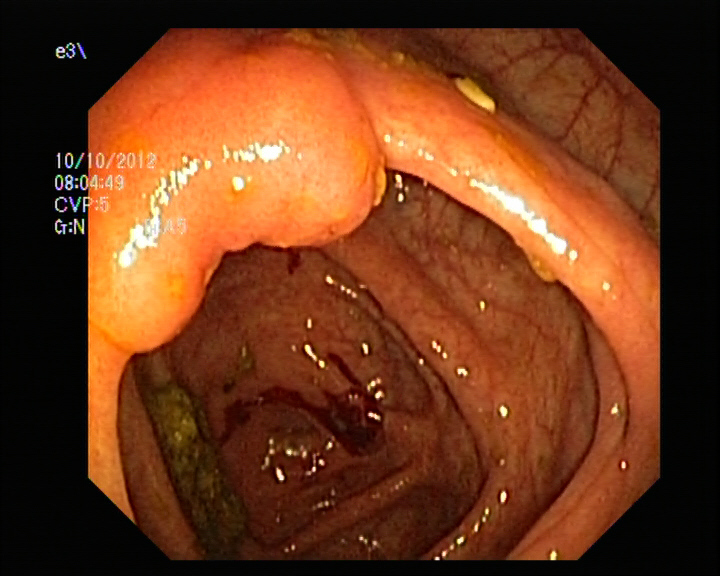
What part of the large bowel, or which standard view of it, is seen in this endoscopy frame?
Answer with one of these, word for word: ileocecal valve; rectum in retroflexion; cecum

ileocecal valve